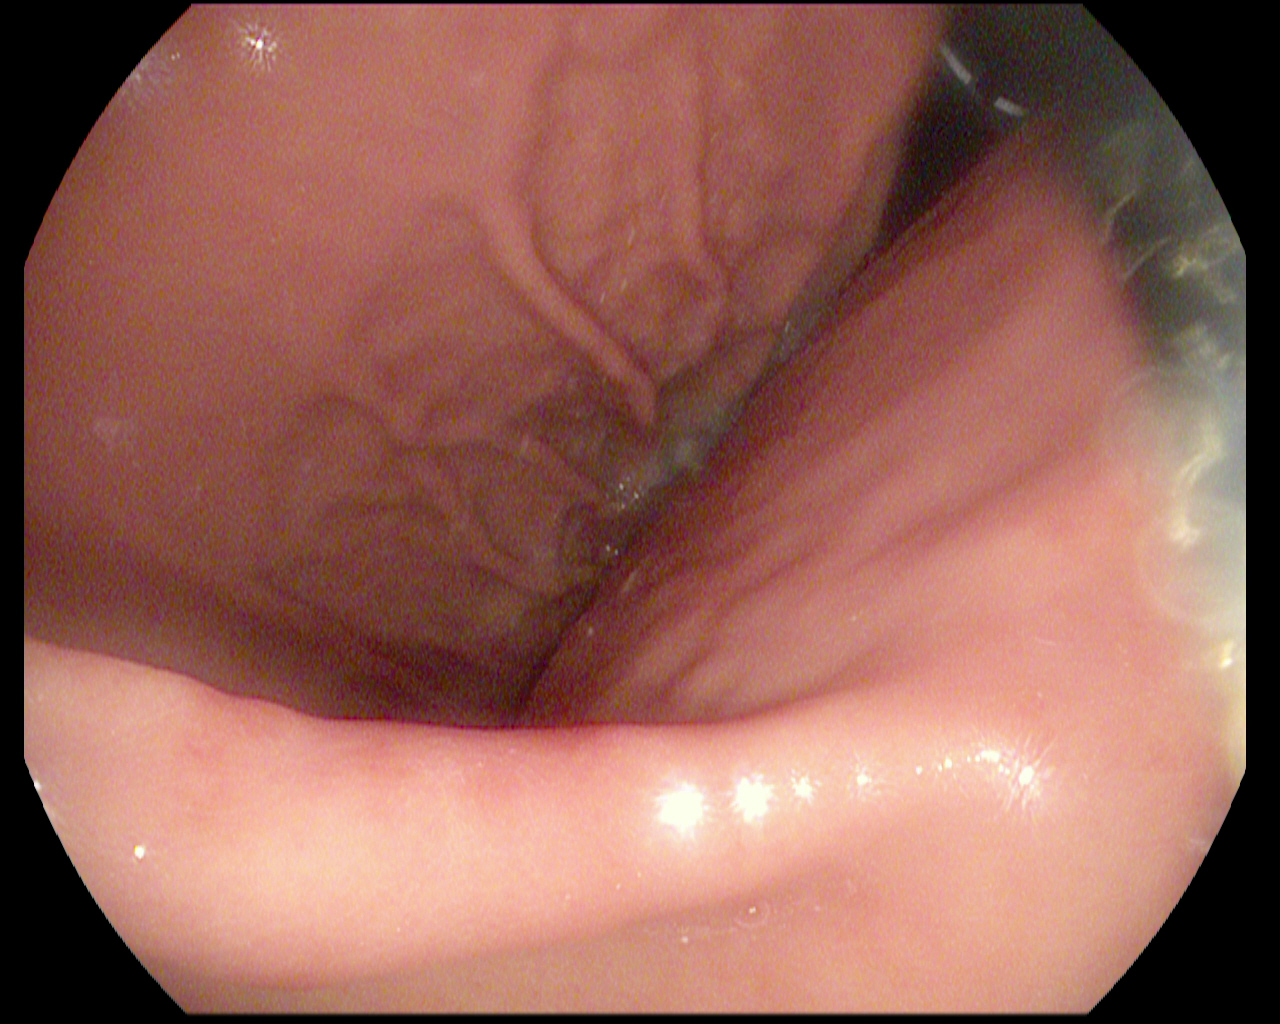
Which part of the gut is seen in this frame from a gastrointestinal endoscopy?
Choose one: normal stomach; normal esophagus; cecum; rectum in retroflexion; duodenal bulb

normal stomach